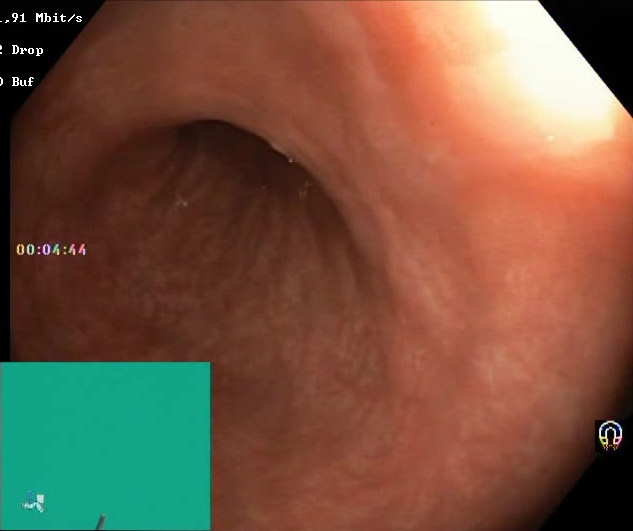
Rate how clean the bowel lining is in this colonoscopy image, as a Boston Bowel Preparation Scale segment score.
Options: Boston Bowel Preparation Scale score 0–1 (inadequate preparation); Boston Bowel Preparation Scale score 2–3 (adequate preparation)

Boston Bowel Preparation Scale score 2–3 (adequate preparation)